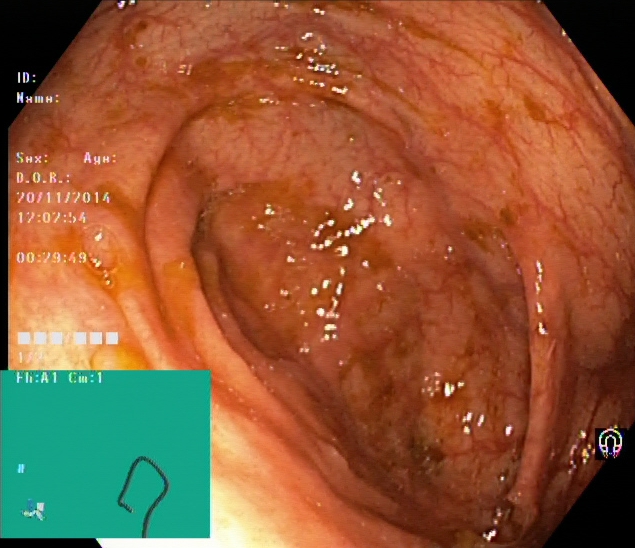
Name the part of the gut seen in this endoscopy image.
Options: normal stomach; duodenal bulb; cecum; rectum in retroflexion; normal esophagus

cecum